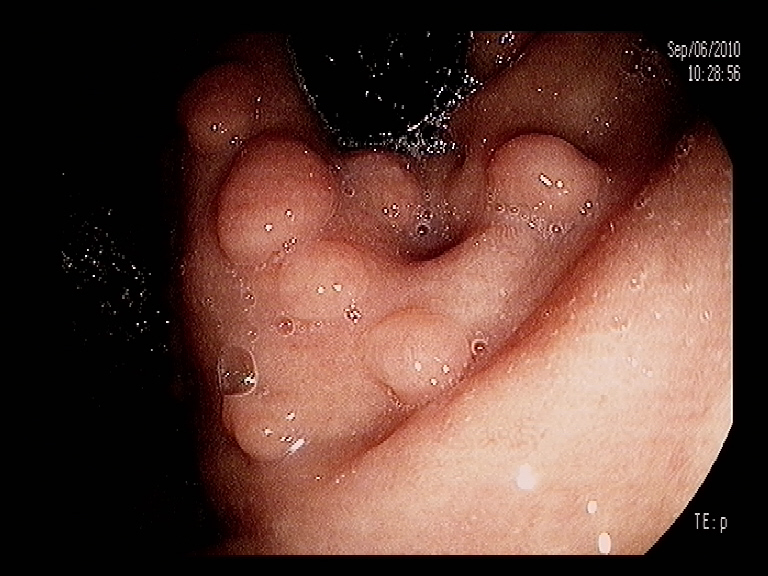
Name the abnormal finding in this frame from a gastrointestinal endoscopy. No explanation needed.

gastric polyp